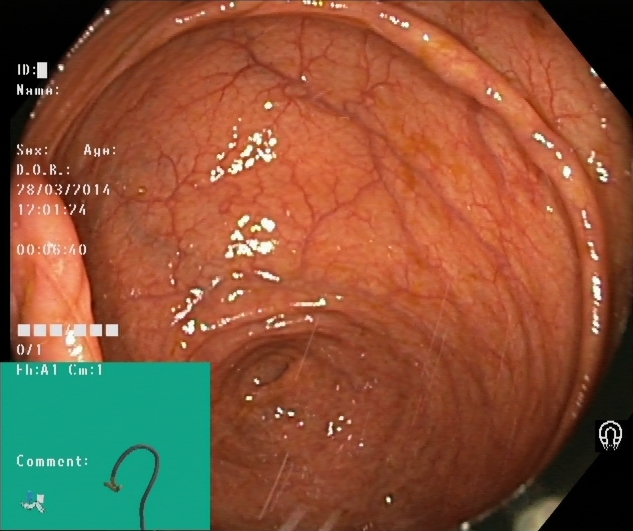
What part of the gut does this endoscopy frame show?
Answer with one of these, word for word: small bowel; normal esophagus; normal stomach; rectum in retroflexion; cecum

cecum